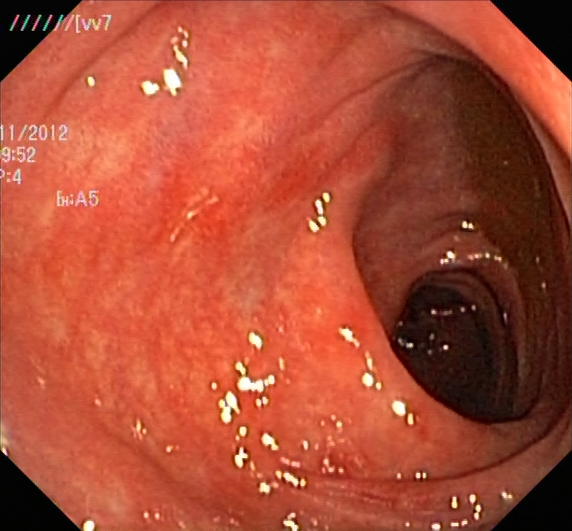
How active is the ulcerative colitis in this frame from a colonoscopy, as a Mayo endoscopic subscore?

ulcerative colitis, Mayo endoscopic subscore 1